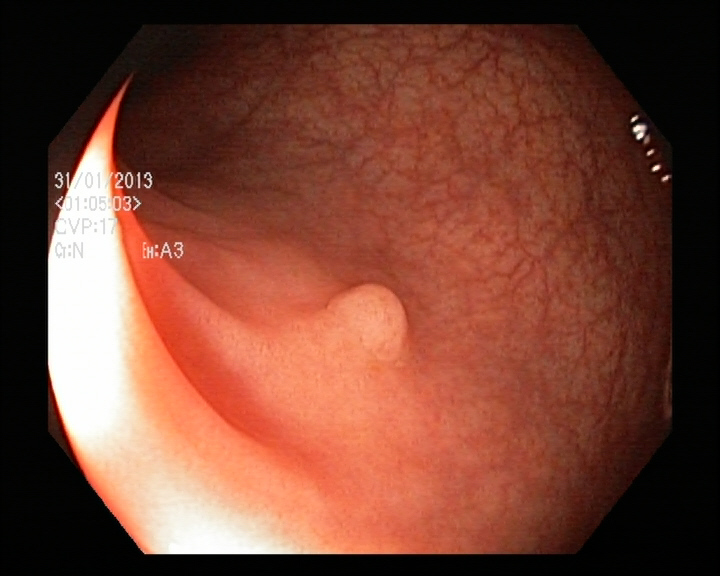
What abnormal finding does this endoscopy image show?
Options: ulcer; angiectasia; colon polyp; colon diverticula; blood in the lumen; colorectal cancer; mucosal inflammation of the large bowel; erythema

colon polyp